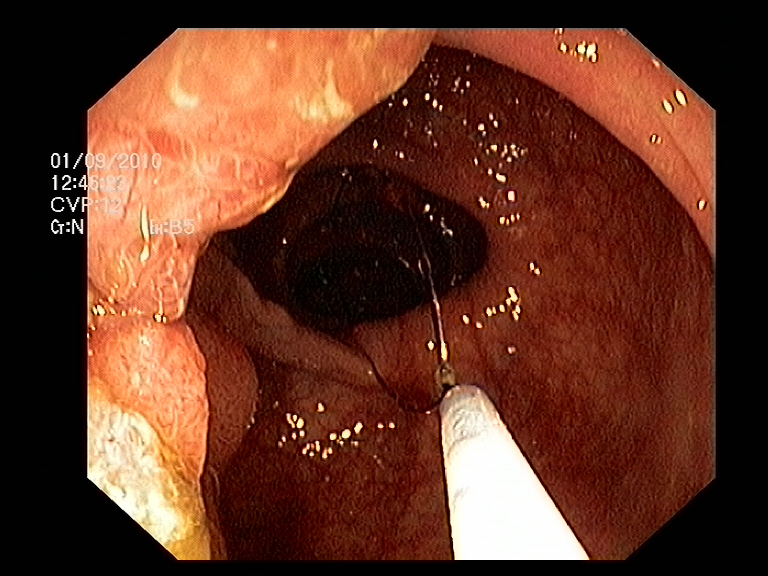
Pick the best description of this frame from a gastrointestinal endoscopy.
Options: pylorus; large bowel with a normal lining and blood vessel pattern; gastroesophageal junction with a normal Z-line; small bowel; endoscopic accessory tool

endoscopic accessory tool